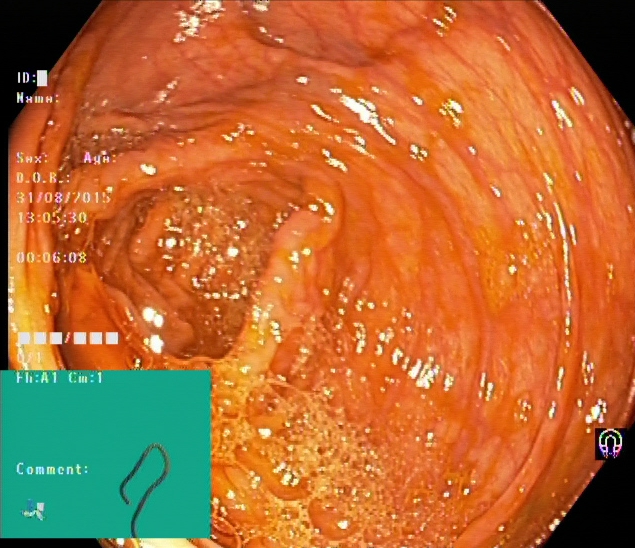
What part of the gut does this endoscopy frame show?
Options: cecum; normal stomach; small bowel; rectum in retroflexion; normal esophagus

cecum